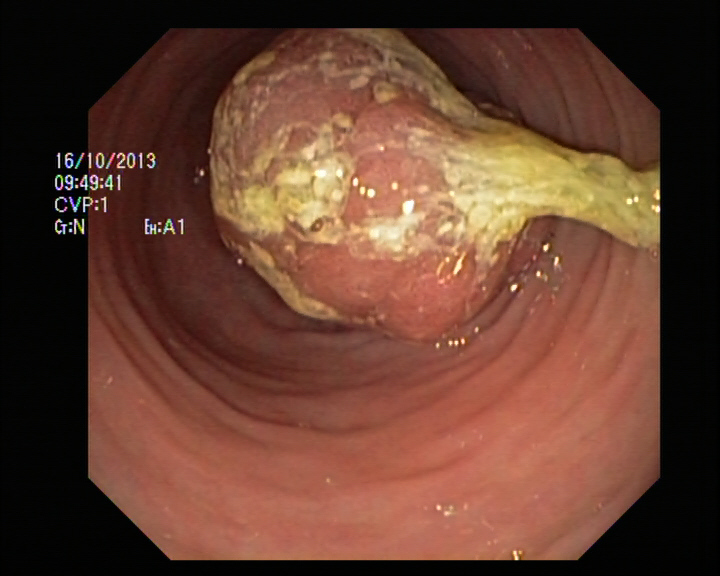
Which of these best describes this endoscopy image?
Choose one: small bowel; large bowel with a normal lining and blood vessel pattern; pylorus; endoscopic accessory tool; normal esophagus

endoscopic accessory tool